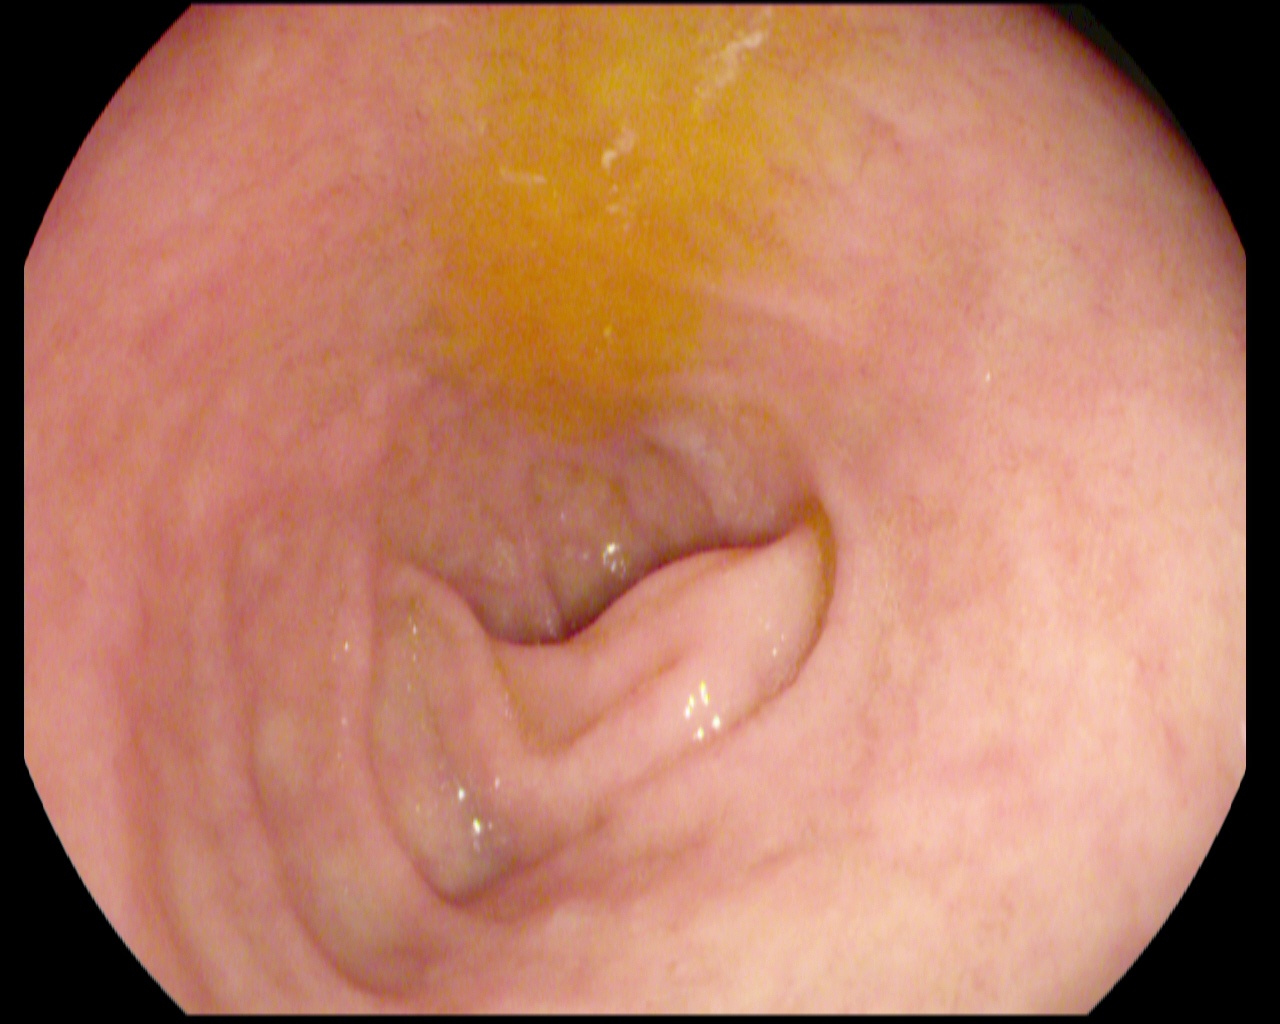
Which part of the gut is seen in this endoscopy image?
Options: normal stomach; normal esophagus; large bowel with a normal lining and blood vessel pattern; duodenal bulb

duodenal bulb